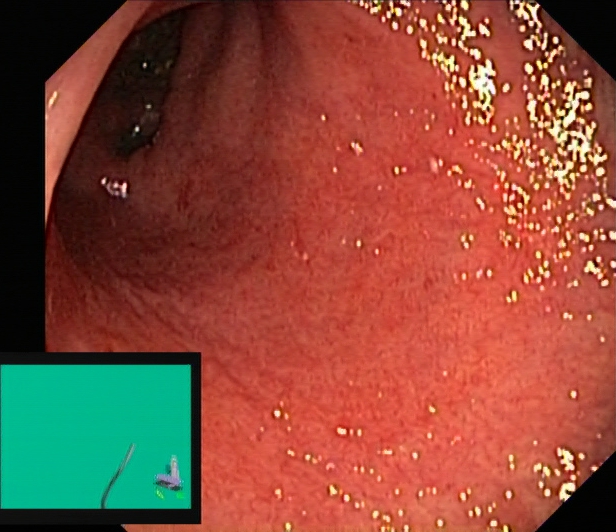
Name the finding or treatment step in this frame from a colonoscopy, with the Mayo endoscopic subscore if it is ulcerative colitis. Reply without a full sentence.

ulcerative colitis, Mayo endoscopic subscore 2